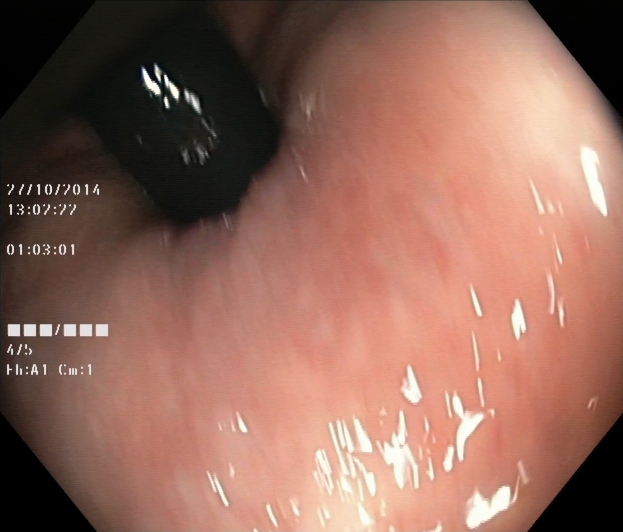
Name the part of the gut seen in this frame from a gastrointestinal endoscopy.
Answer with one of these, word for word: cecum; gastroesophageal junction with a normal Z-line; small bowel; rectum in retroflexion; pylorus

rectum in retroflexion